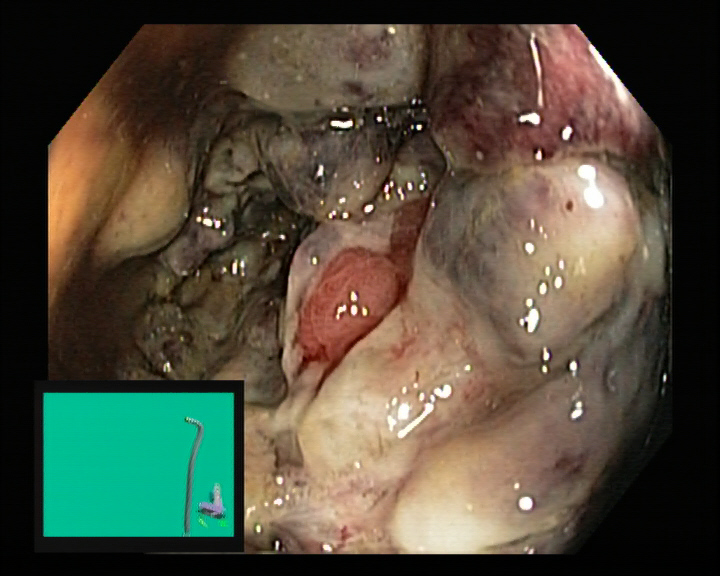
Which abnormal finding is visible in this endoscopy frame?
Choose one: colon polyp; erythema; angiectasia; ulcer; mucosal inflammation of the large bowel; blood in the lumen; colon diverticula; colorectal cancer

colorectal cancer